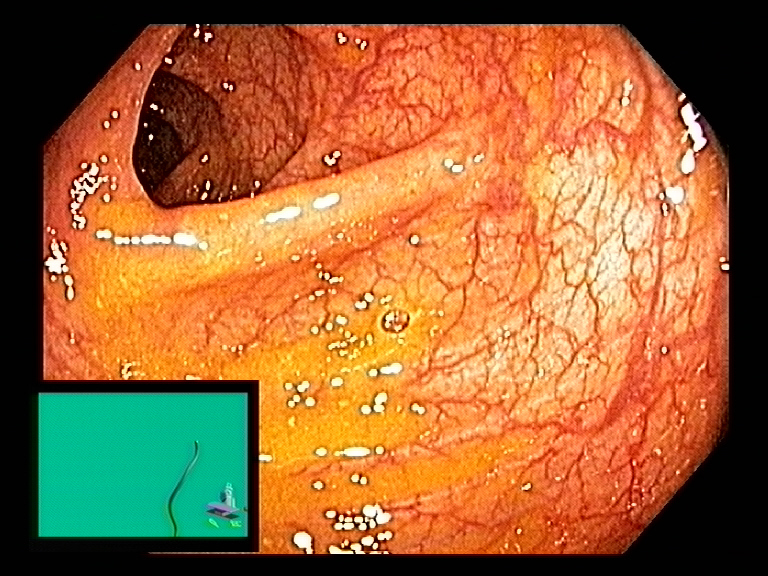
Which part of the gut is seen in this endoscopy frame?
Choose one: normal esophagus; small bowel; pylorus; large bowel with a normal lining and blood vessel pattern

large bowel with a normal lining and blood vessel pattern